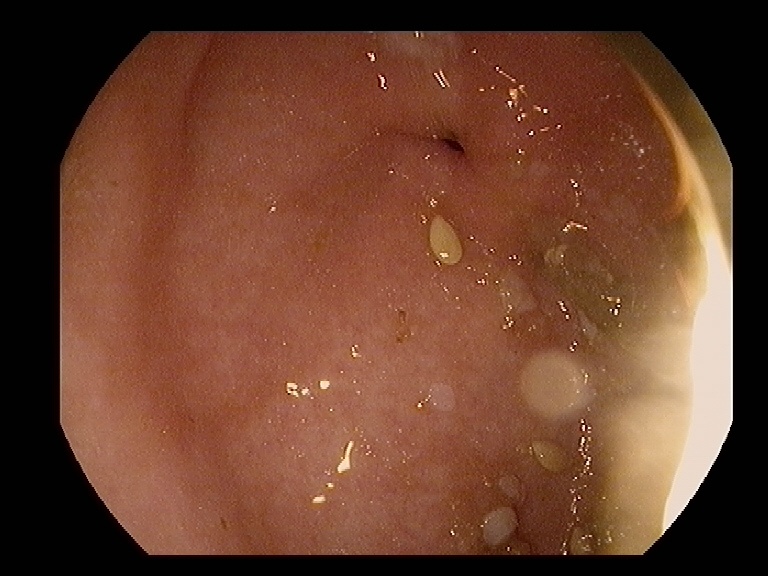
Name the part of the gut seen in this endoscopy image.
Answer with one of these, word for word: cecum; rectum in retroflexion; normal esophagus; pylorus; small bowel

pylorus